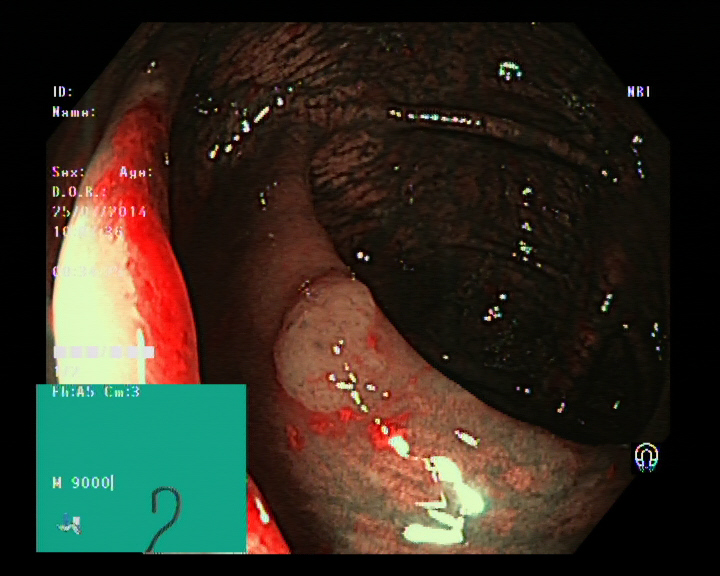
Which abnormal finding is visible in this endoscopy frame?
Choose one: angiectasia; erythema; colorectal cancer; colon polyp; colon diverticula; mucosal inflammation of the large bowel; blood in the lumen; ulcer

colon polyp